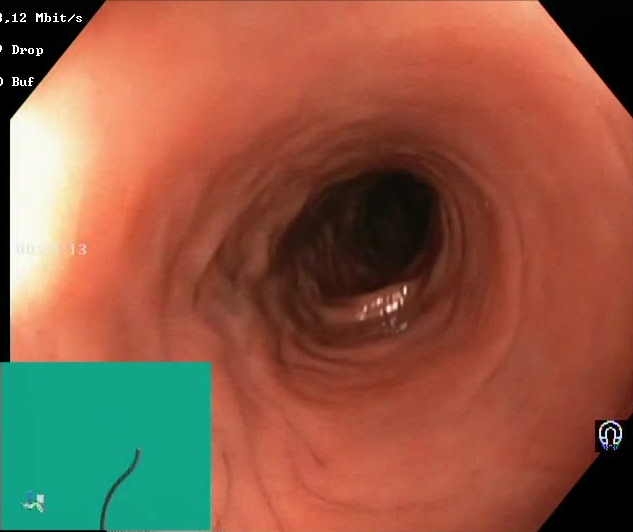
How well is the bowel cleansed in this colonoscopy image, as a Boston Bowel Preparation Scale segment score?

Boston Bowel Preparation Scale score 2–3 (adequate preparation)